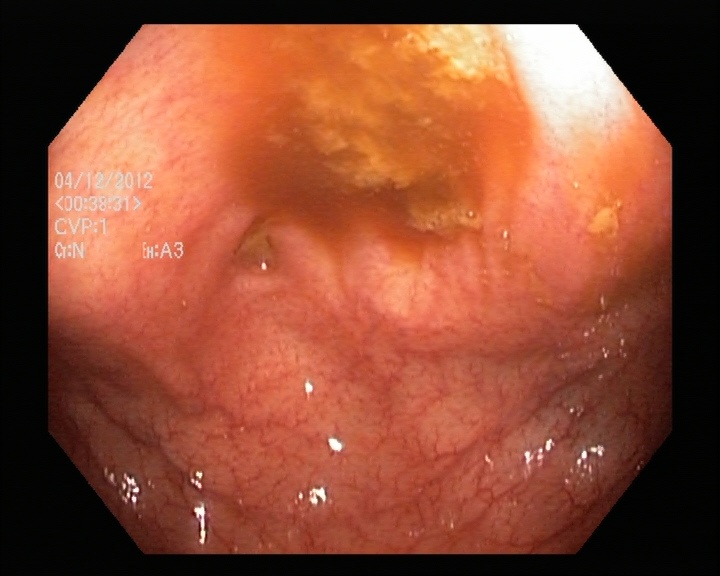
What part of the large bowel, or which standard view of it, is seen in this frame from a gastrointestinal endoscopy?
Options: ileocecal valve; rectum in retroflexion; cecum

cecum